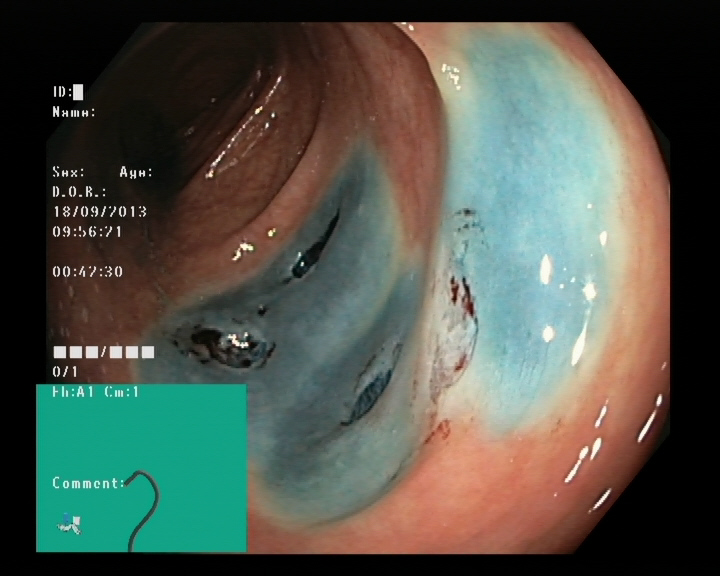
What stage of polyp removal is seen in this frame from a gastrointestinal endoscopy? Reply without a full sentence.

dyed resection margin (post-polypectomy)